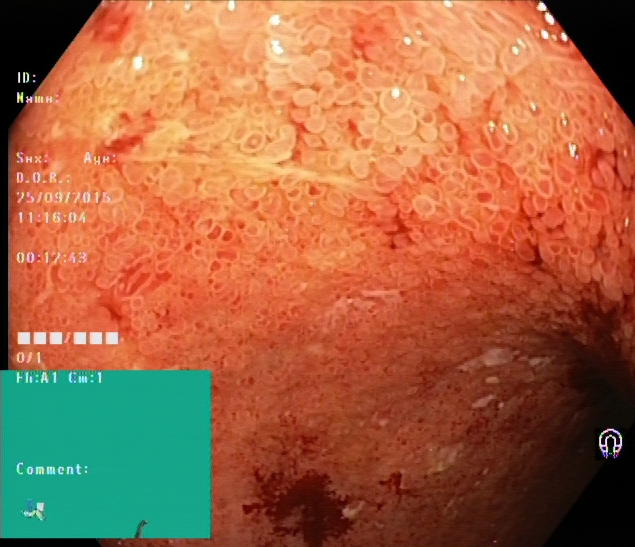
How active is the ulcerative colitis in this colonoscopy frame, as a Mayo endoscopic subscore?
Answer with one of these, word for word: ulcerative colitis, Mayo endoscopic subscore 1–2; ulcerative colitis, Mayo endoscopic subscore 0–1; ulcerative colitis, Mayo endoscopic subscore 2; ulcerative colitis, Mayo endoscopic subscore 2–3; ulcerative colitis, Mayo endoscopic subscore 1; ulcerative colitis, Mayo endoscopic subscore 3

ulcerative colitis, Mayo endoscopic subscore 3